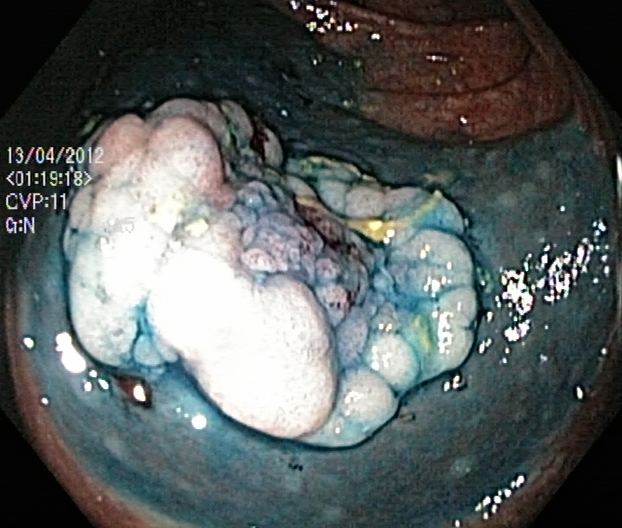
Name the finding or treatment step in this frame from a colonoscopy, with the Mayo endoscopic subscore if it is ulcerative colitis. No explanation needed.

dyed and lifted polyp (pre-resection)